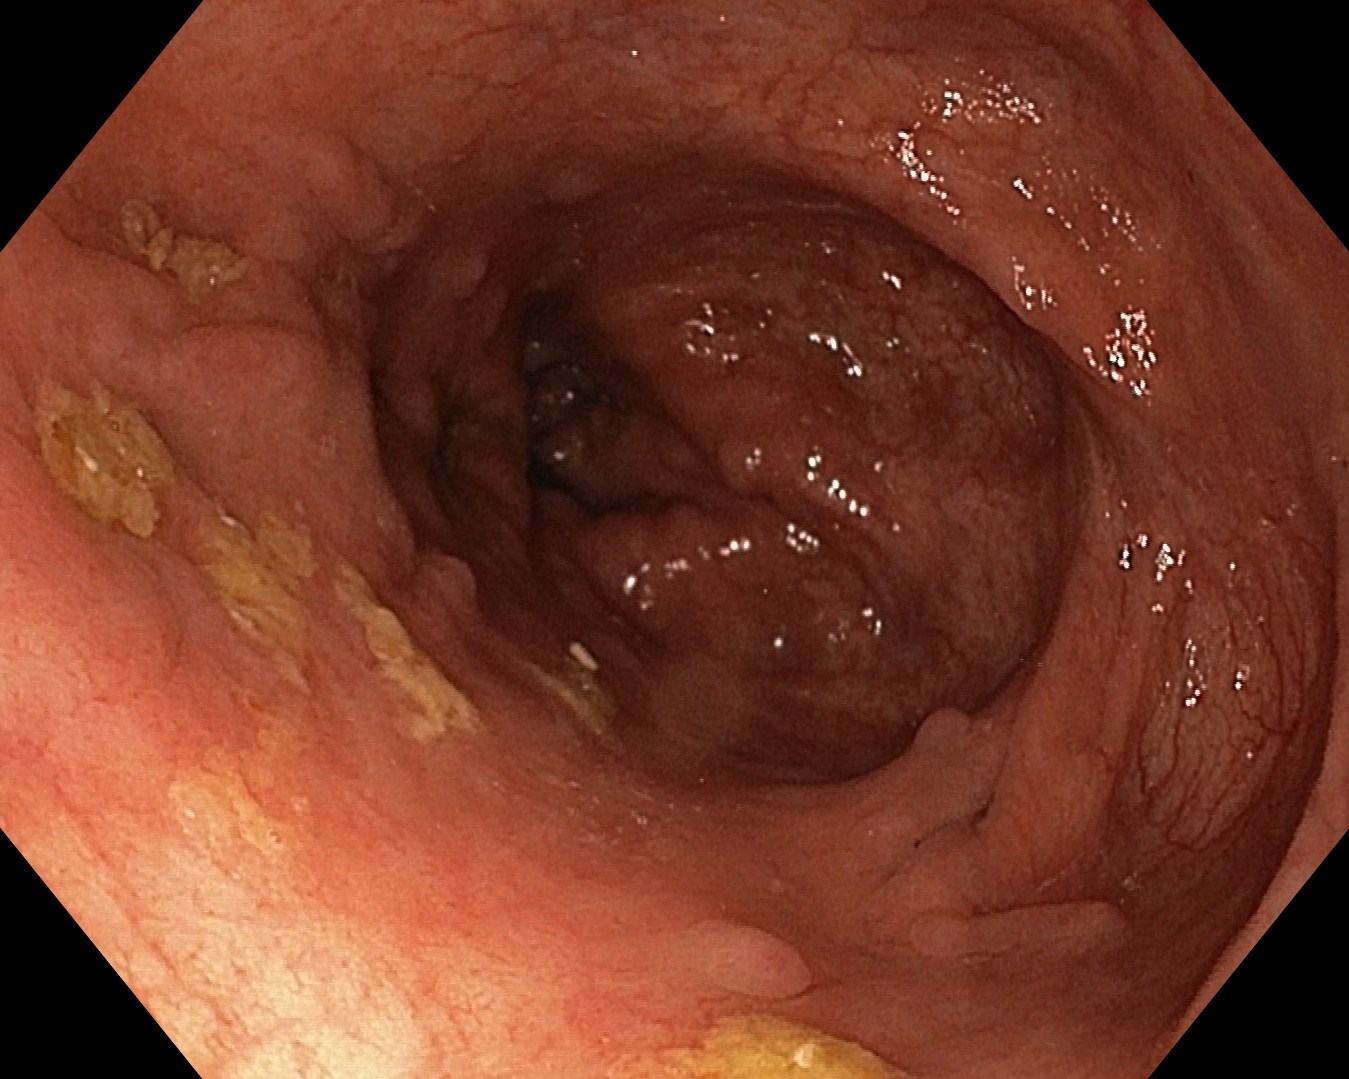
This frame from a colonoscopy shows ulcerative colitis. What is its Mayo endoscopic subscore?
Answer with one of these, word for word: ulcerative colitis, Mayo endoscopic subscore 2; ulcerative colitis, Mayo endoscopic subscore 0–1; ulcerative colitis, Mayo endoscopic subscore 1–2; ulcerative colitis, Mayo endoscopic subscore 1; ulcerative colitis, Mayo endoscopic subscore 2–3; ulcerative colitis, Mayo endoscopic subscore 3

ulcerative colitis, Mayo endoscopic subscore 1